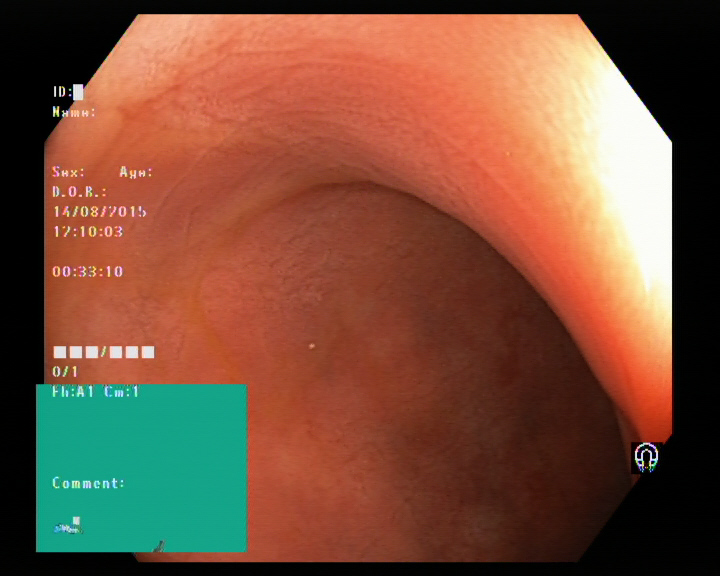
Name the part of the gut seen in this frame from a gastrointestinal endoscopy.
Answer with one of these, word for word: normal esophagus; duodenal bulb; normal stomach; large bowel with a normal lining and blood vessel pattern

large bowel with a normal lining and blood vessel pattern